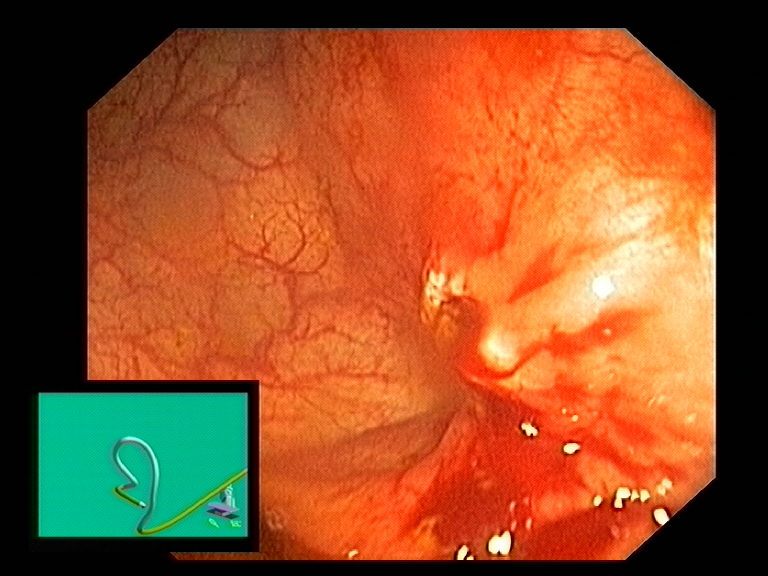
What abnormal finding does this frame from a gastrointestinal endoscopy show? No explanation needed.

blood in the lumen